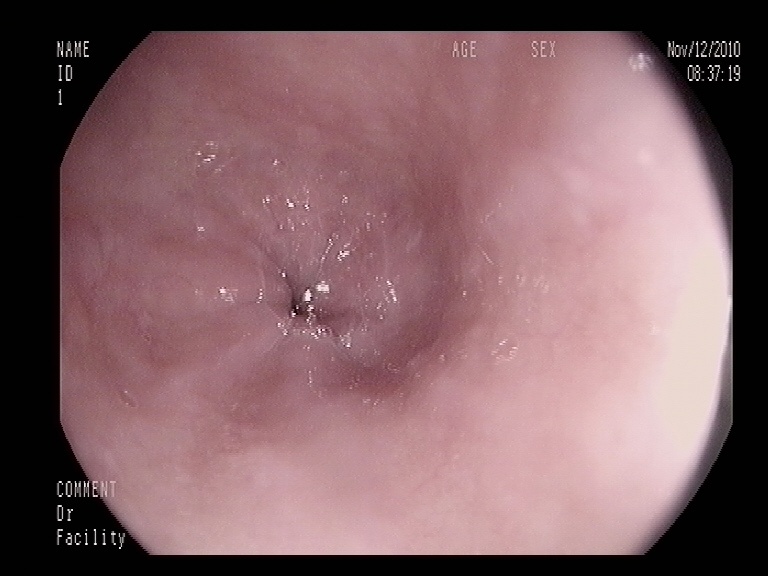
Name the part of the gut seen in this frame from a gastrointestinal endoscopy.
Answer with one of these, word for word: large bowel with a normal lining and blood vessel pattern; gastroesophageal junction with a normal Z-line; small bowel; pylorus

pylorus